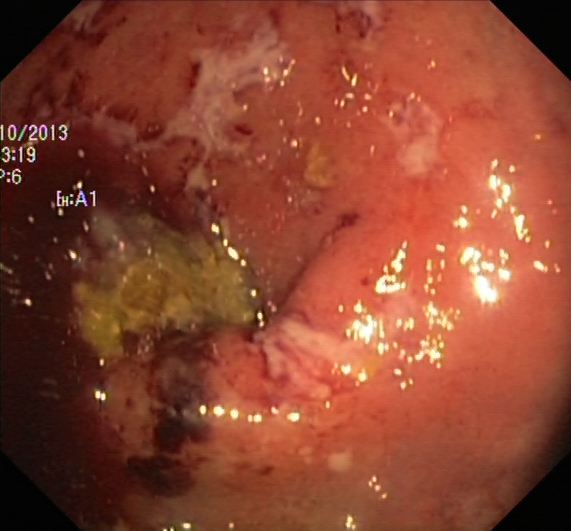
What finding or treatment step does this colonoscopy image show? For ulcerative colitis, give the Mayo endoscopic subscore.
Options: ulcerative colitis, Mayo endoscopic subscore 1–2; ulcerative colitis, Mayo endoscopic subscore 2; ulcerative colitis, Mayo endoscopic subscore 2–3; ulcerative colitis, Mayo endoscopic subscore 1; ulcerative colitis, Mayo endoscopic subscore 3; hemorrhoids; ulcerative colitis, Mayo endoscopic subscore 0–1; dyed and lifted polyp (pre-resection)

ulcerative colitis, Mayo endoscopic subscore 3